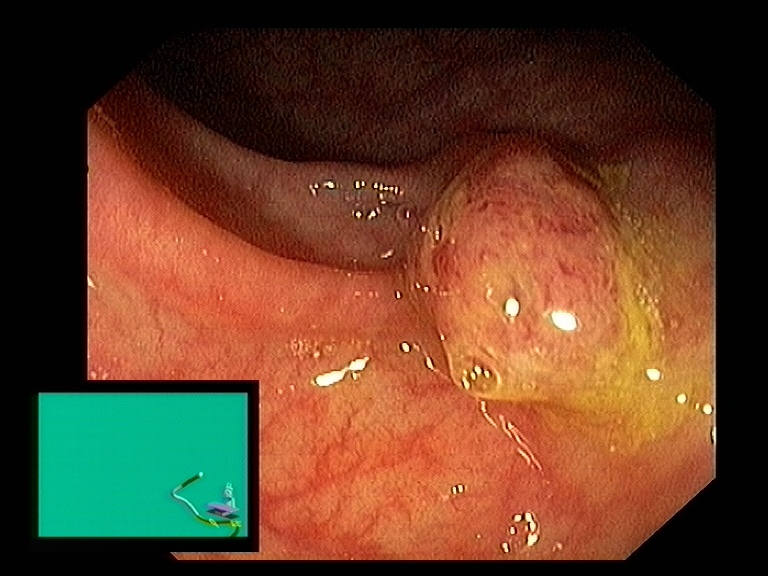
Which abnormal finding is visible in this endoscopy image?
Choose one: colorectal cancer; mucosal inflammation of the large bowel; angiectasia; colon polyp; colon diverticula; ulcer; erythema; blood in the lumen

colon polyp